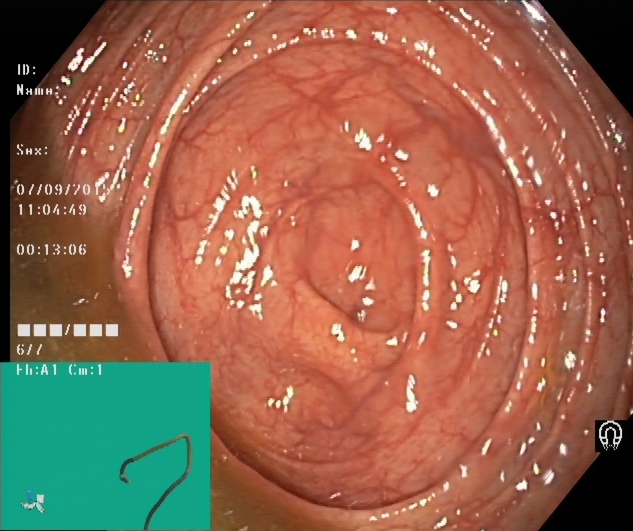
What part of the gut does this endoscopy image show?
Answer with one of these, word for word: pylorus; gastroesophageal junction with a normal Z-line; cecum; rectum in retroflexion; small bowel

cecum